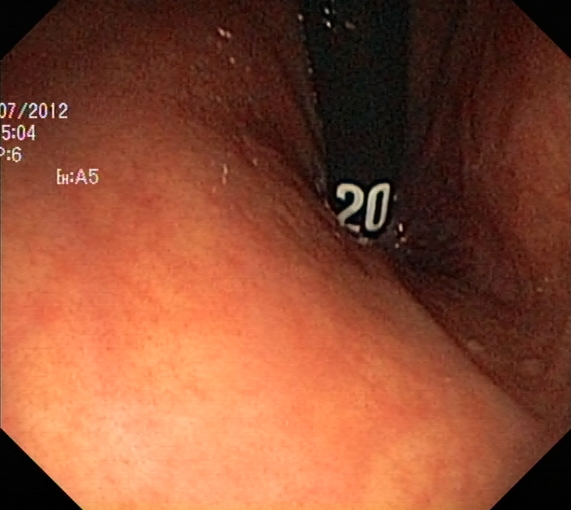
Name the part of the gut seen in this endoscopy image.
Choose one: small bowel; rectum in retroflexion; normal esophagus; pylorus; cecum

rectum in retroflexion